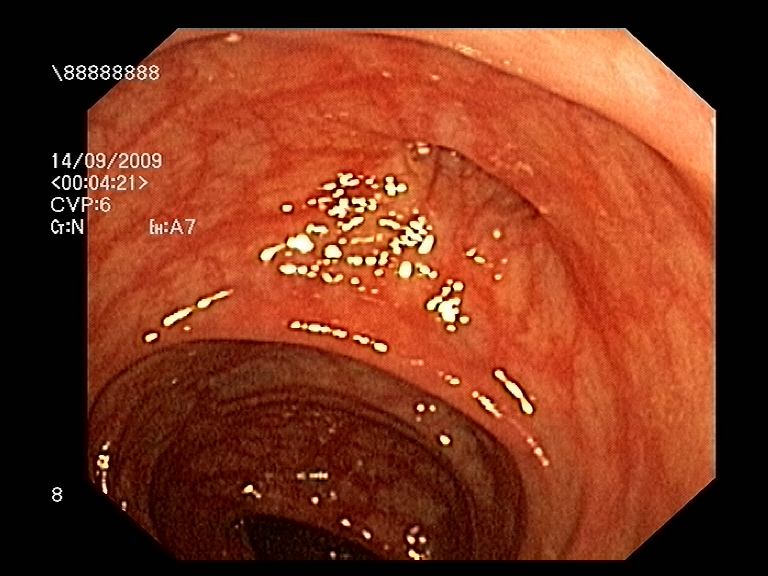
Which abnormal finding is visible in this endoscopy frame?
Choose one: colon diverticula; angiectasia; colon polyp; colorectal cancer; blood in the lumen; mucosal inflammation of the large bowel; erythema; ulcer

colon diverticula